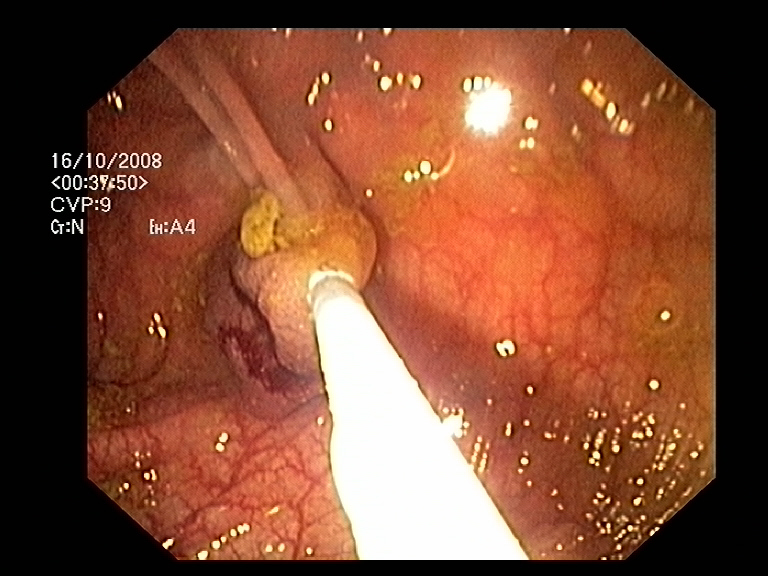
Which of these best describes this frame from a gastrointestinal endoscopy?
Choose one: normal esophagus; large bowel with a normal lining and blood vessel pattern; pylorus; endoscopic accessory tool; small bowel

endoscopic accessory tool